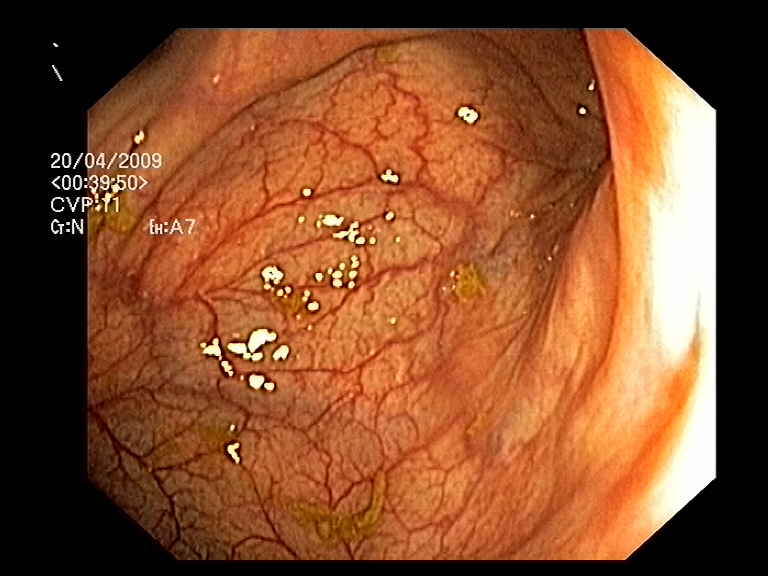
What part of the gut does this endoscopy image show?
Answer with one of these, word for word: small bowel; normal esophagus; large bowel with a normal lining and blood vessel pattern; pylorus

large bowel with a normal lining and blood vessel pattern